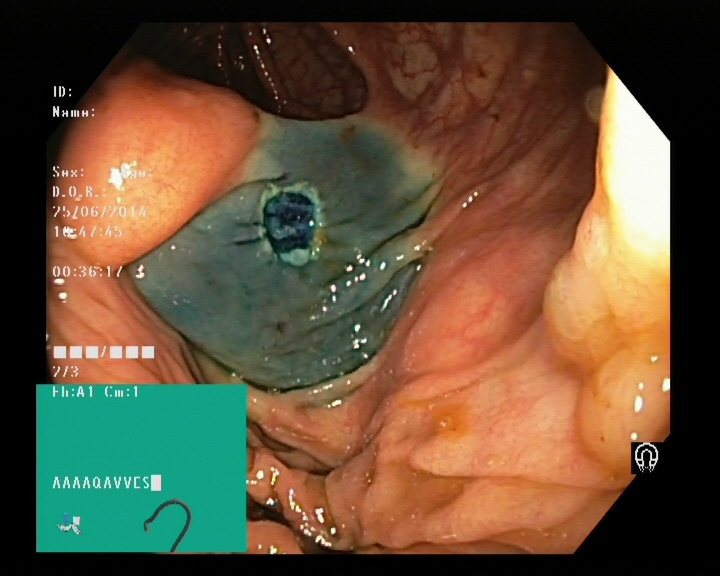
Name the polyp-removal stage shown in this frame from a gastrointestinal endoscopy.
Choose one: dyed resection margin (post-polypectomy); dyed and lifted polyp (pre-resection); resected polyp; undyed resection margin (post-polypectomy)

dyed resection margin (post-polypectomy)